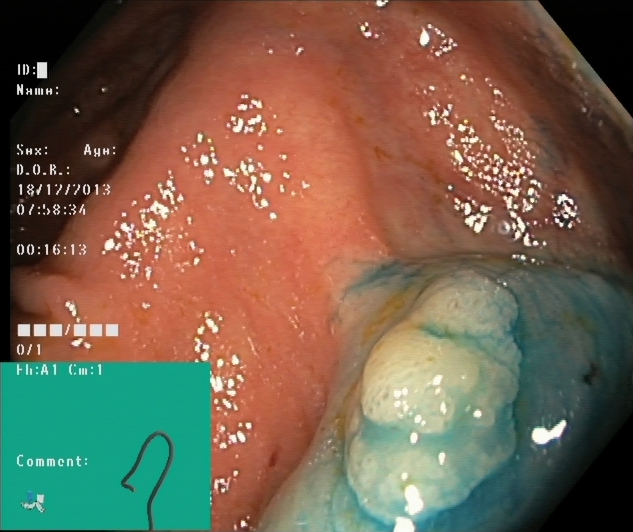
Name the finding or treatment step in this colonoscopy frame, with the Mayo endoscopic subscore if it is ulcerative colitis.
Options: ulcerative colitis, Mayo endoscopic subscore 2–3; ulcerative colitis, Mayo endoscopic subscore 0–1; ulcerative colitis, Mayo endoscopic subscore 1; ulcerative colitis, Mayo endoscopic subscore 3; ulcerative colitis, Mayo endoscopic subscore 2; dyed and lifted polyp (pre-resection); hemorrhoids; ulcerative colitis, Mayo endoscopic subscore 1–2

dyed and lifted polyp (pre-resection)